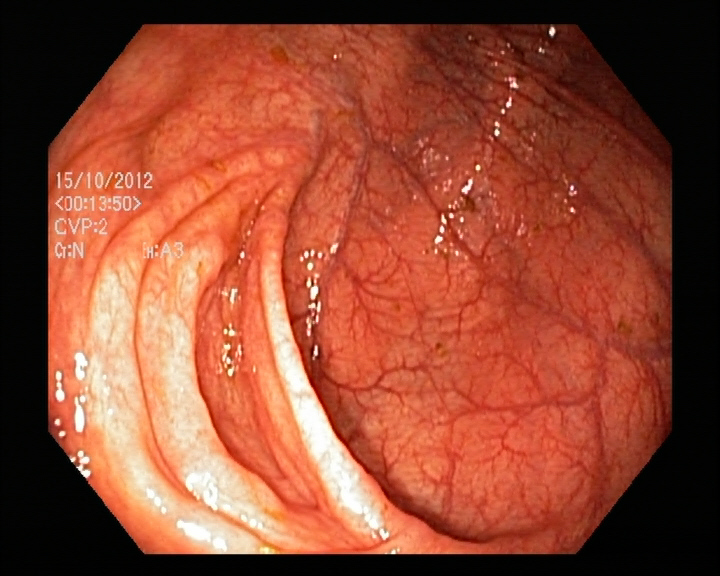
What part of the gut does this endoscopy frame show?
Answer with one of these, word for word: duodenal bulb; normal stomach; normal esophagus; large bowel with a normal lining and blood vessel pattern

large bowel with a normal lining and blood vessel pattern